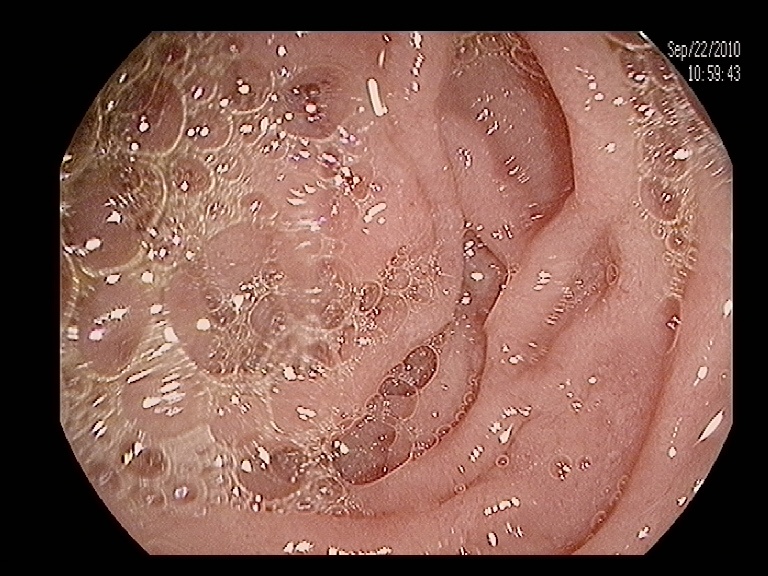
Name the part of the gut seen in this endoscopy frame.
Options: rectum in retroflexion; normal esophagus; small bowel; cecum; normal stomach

small bowel